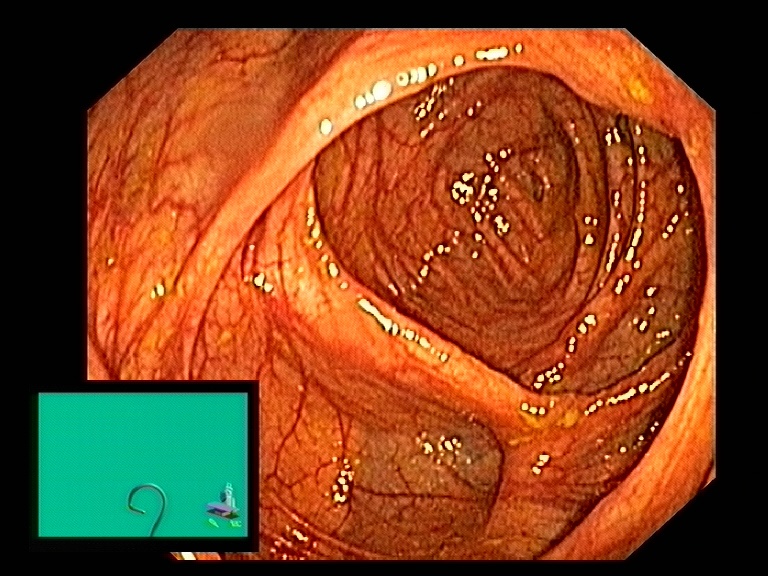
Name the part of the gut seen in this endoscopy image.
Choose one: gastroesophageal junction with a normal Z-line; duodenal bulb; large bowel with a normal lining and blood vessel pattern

large bowel with a normal lining and blood vessel pattern